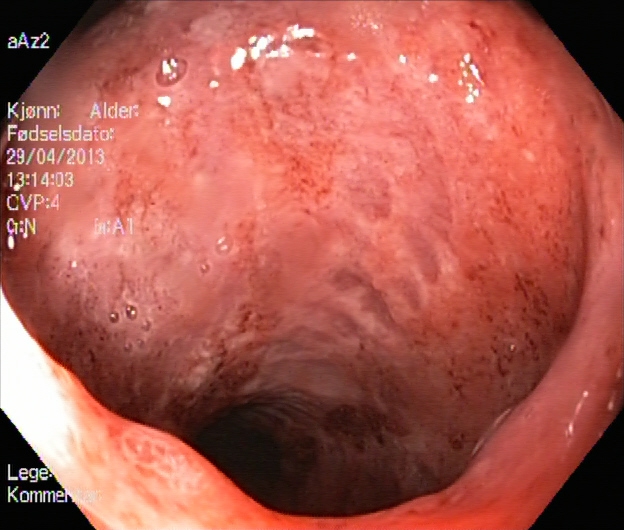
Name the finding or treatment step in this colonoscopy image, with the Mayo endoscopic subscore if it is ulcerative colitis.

ulcerative colitis, Mayo endoscopic subscore 3